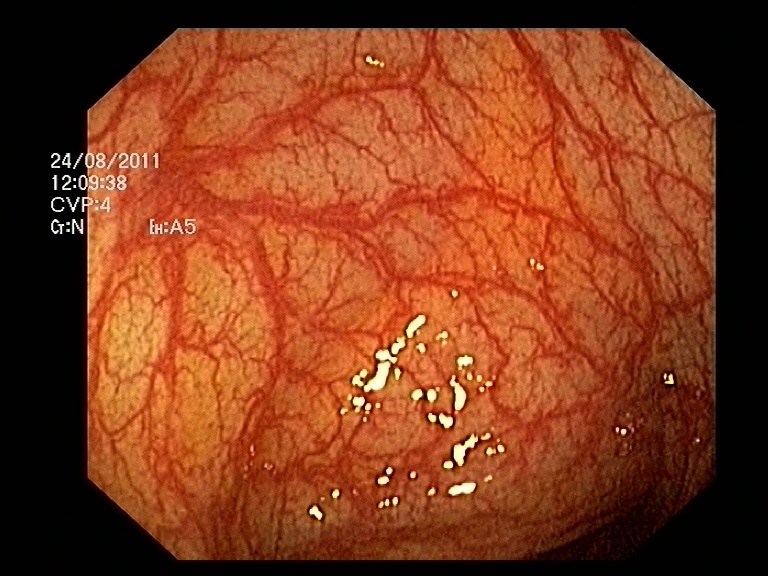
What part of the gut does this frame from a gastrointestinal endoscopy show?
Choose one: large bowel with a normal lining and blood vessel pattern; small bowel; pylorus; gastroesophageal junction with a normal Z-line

large bowel with a normal lining and blood vessel pattern